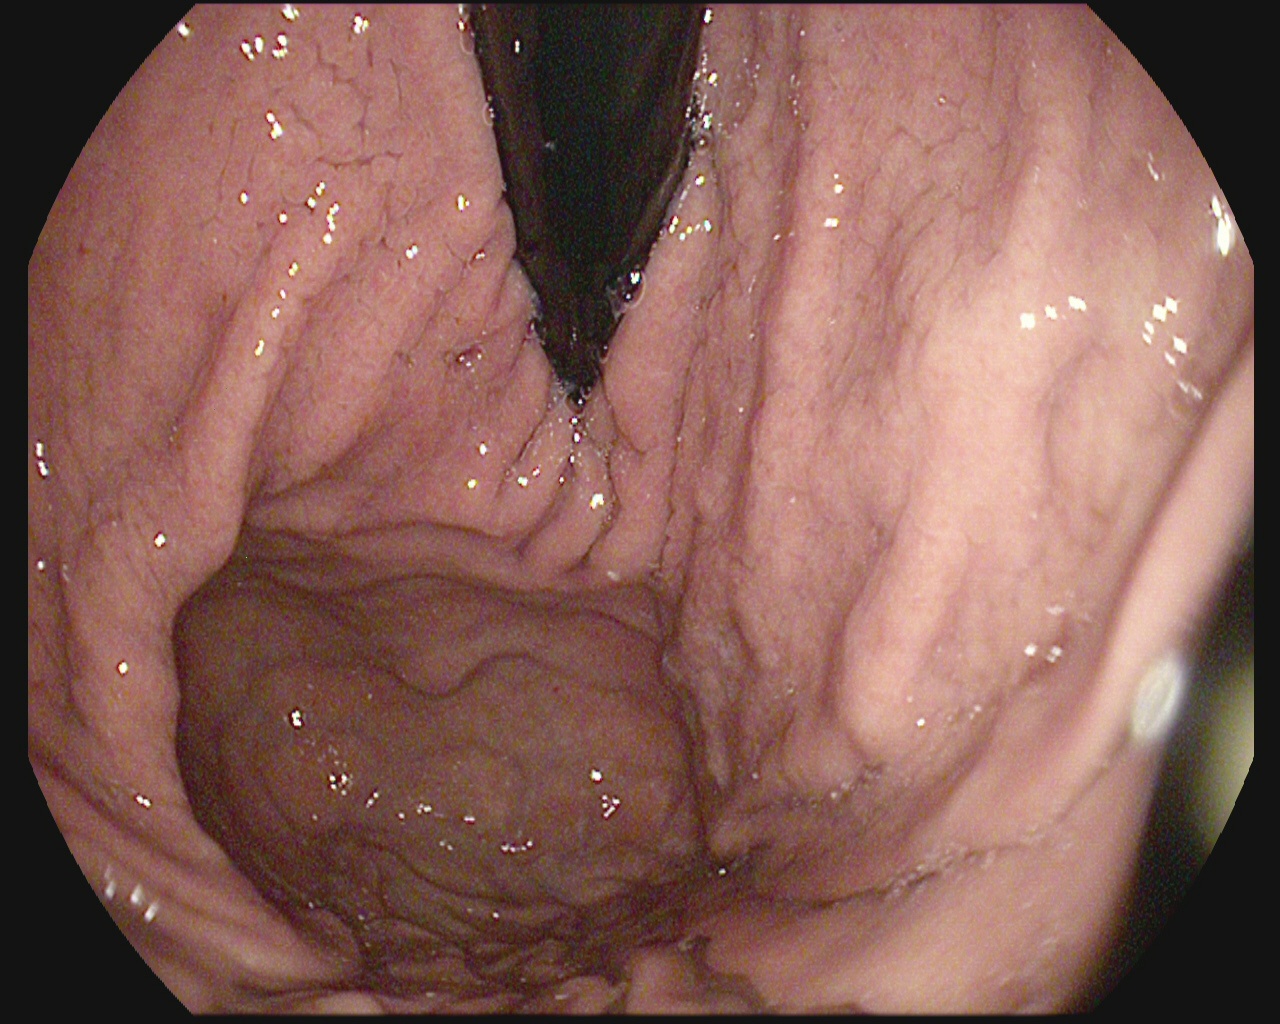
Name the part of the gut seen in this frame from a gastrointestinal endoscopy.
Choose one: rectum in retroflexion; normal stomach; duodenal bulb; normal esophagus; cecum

normal stomach